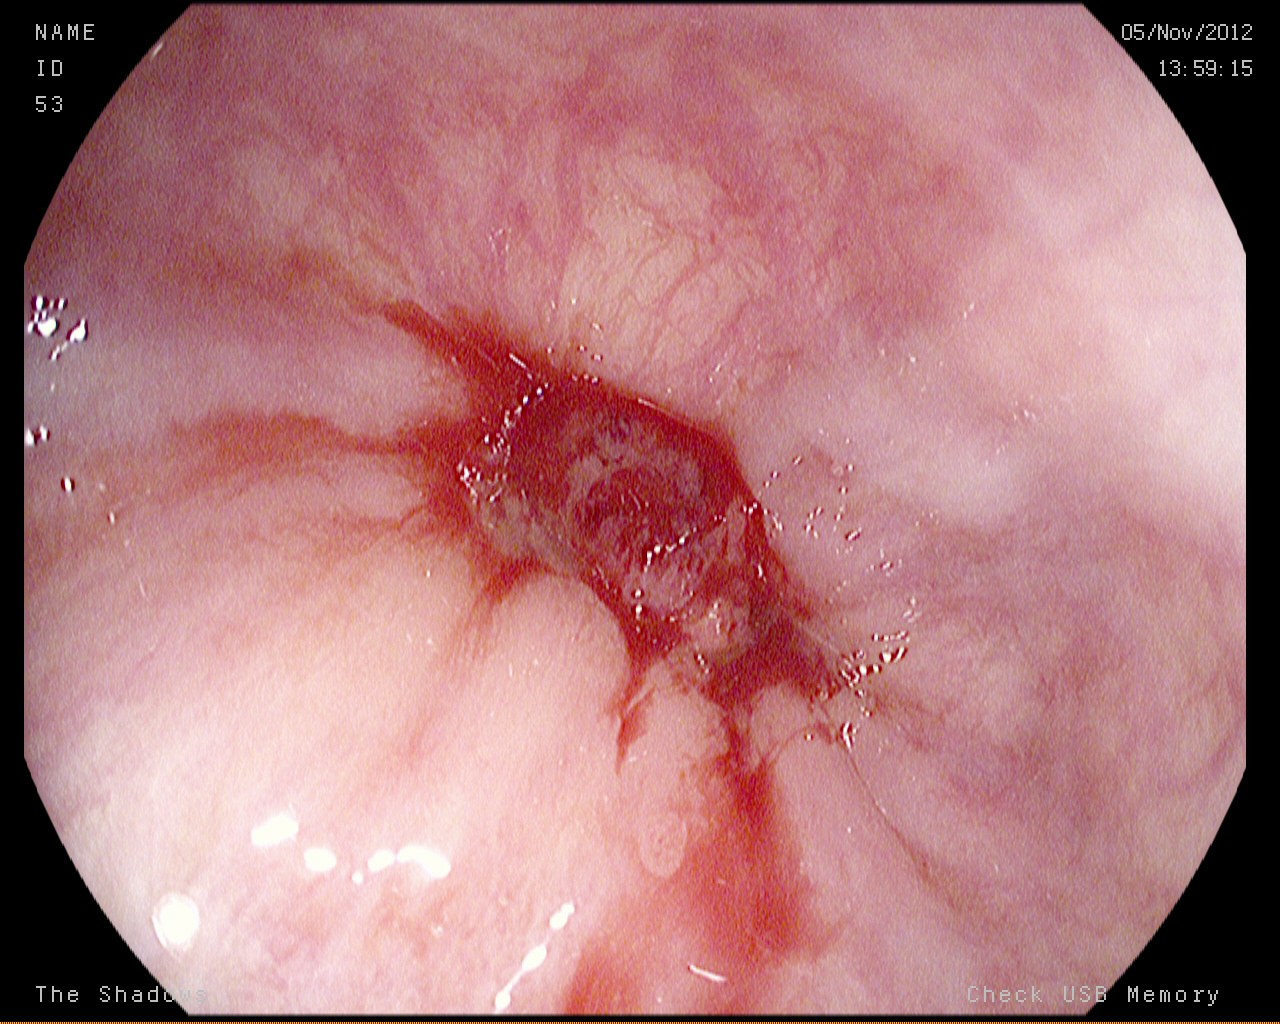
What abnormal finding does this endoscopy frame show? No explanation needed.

blood in the lumen